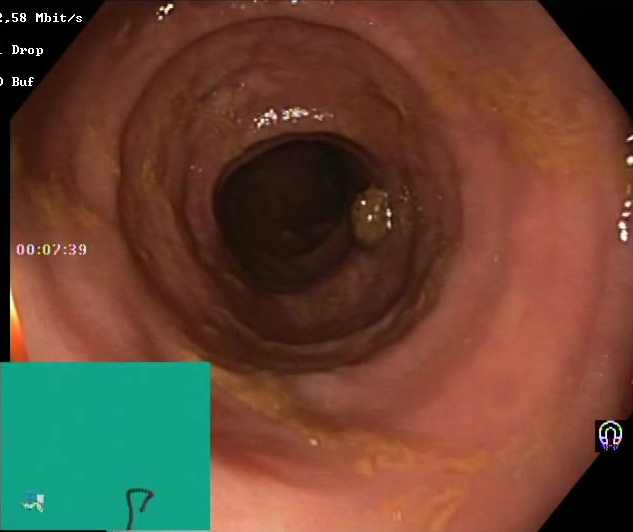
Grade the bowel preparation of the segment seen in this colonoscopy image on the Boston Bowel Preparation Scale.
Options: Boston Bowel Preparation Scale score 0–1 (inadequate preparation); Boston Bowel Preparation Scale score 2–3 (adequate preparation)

Boston Bowel Preparation Scale score 2–3 (adequate preparation)